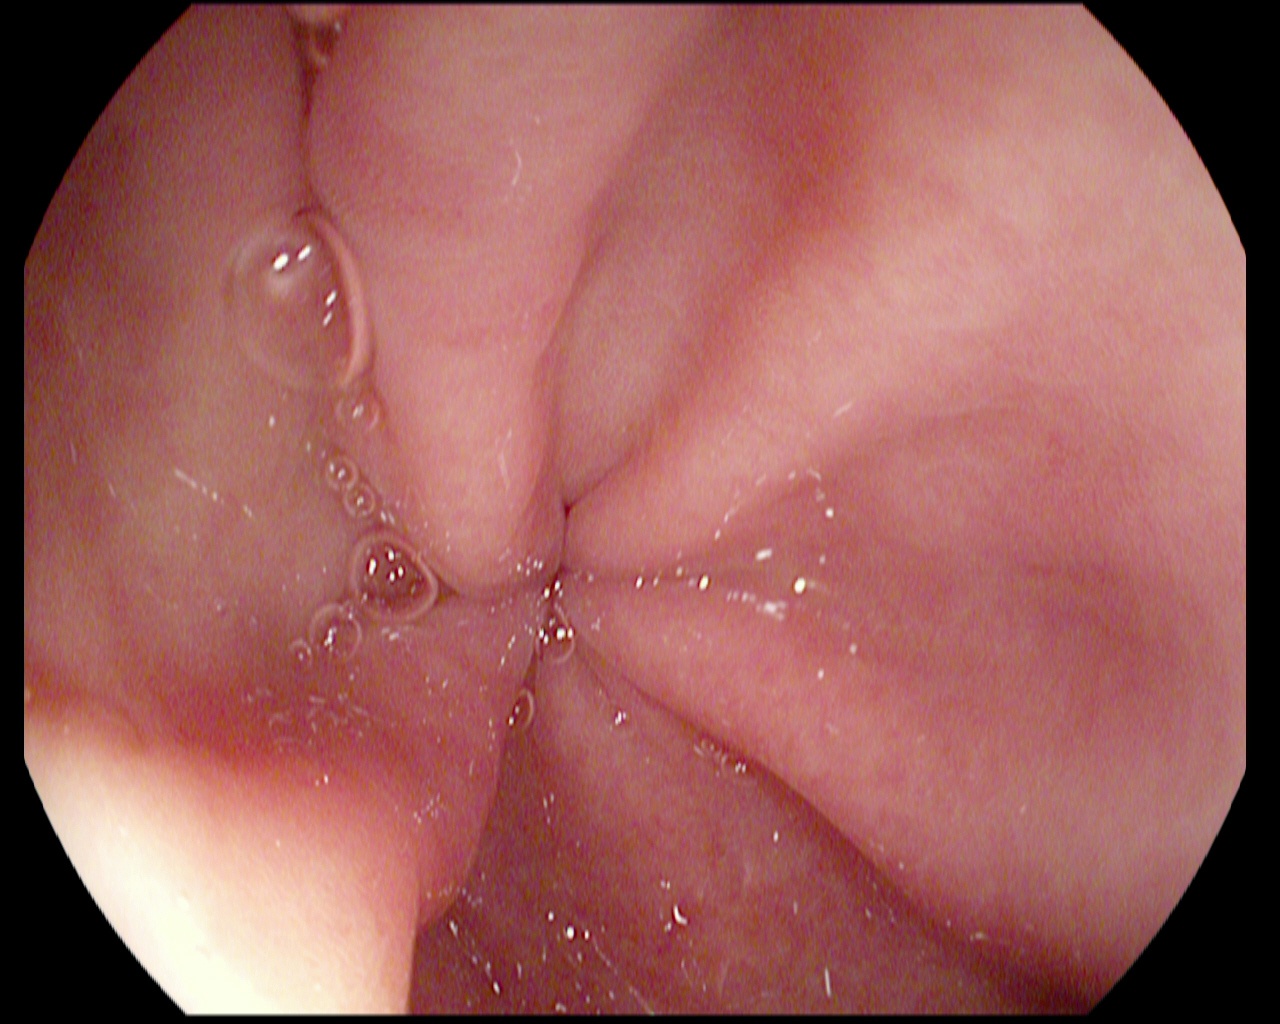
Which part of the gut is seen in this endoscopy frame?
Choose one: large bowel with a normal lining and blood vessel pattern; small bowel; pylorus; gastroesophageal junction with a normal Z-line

pylorus